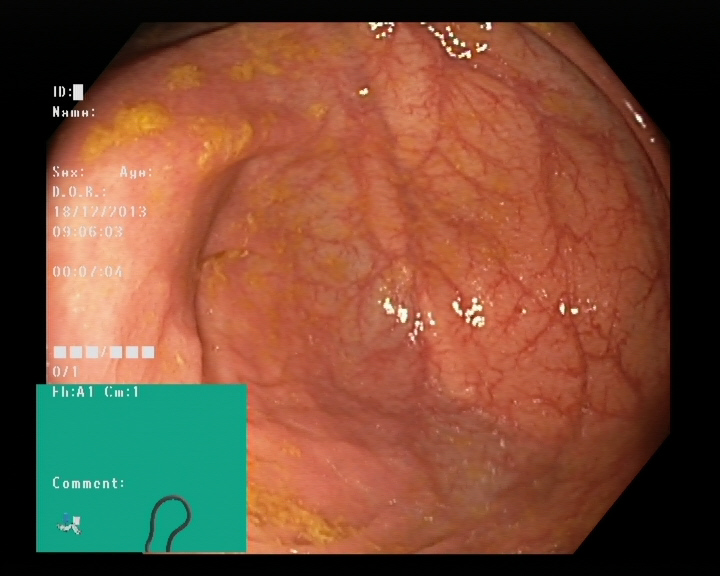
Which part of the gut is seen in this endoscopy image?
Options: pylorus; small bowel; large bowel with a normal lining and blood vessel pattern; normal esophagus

large bowel with a normal lining and blood vessel pattern